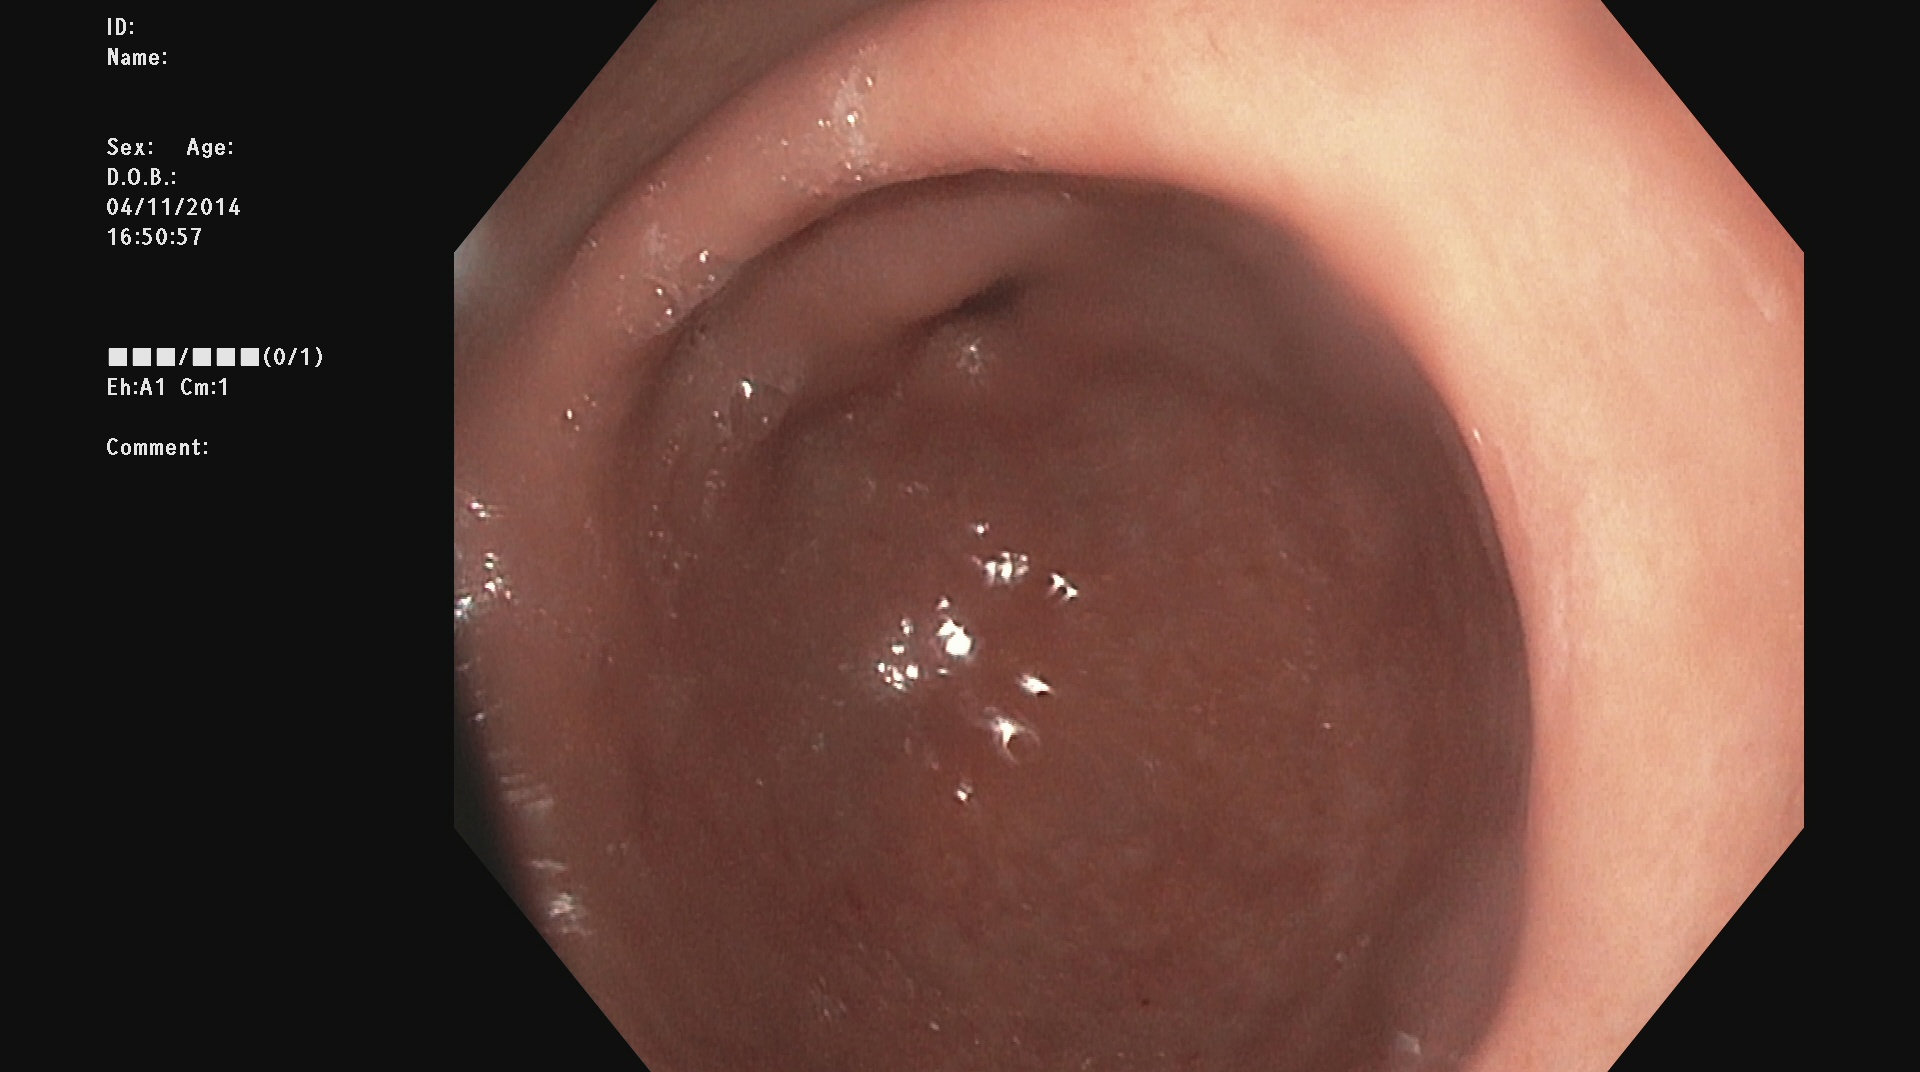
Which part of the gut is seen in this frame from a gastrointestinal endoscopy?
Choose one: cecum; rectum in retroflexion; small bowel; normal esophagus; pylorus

pylorus